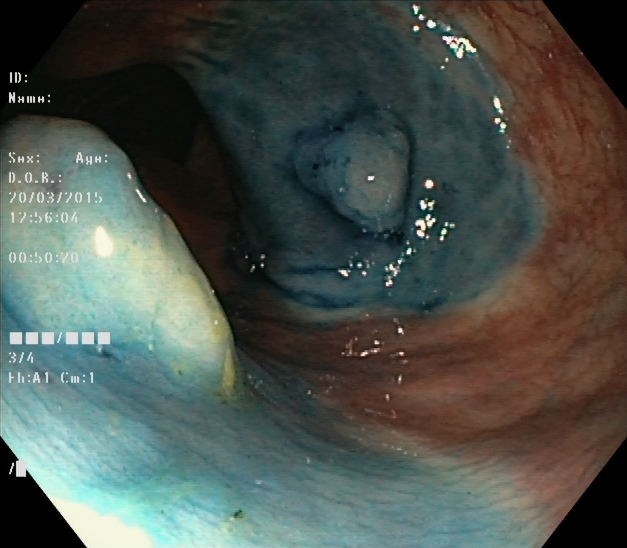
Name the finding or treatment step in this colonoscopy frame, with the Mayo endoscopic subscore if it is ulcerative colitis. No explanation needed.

dyed and lifted polyp (pre-resection)